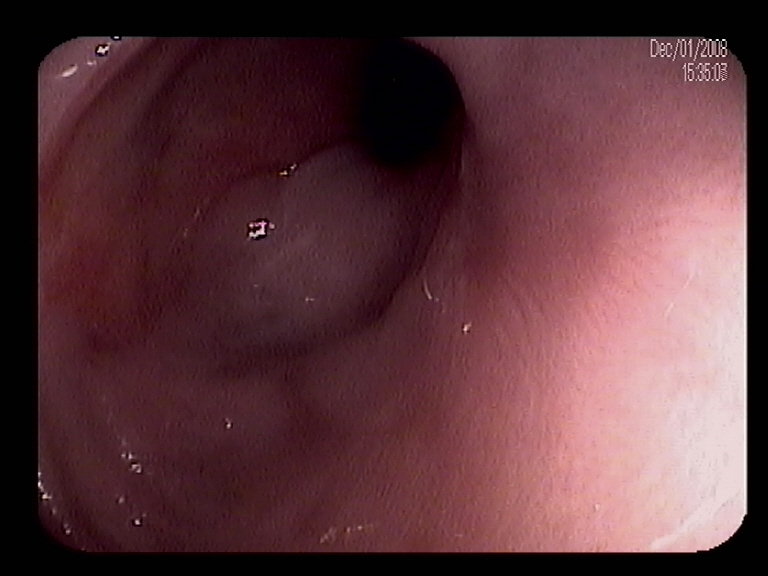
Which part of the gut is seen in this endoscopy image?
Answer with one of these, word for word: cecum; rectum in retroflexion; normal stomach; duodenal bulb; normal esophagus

normal esophagus